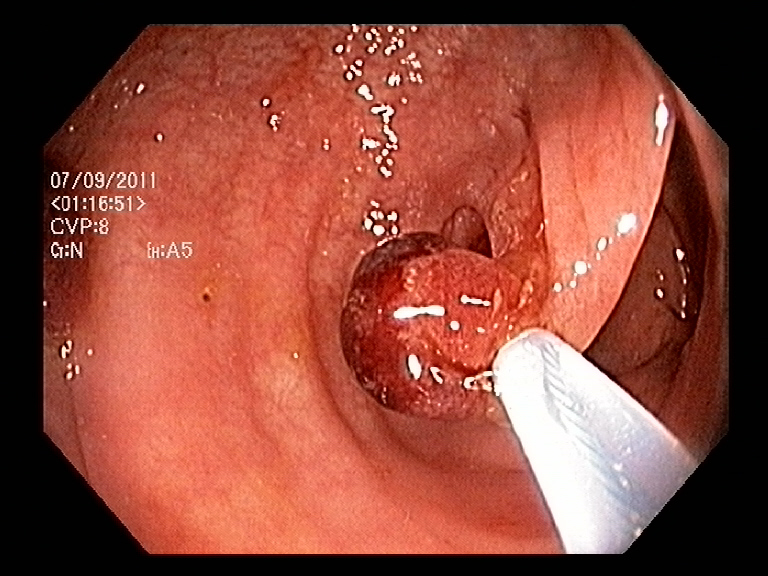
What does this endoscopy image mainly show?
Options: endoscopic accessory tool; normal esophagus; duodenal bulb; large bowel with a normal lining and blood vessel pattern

endoscopic accessory tool